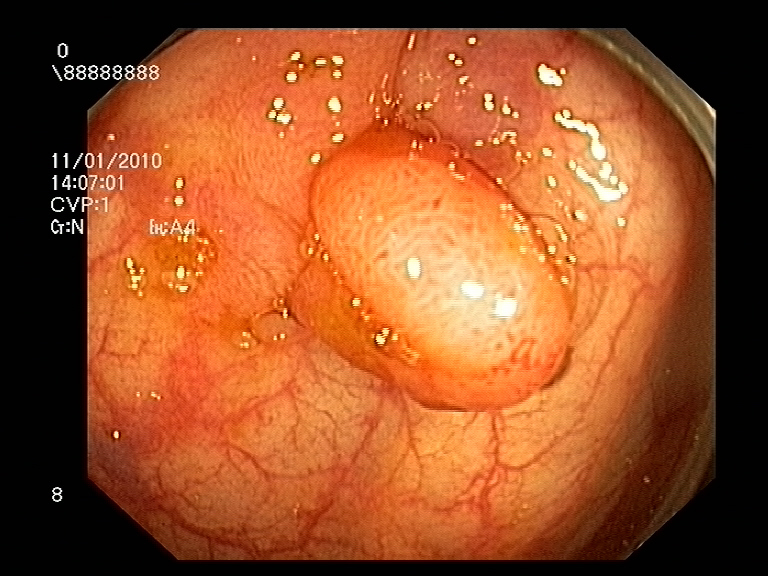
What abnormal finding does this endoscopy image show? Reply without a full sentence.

colon polyp